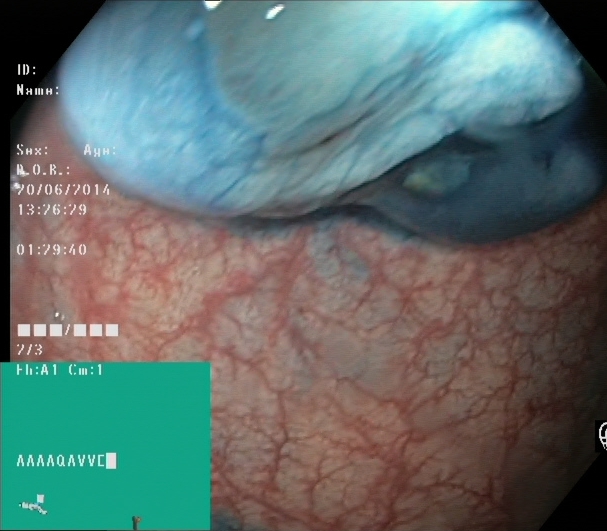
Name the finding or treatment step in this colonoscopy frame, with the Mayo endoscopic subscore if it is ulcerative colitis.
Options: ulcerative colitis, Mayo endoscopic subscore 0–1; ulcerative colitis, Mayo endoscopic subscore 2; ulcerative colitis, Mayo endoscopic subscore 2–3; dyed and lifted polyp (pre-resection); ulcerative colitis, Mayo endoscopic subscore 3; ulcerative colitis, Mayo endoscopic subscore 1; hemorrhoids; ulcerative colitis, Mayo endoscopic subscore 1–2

dyed and lifted polyp (pre-resection)